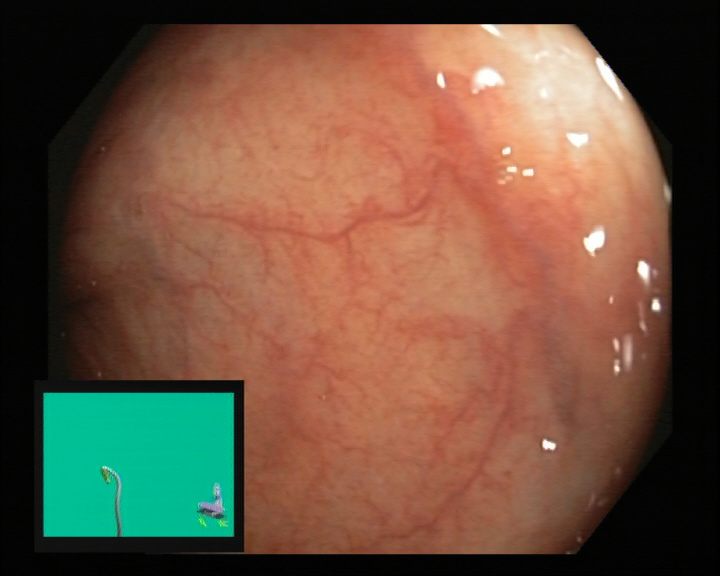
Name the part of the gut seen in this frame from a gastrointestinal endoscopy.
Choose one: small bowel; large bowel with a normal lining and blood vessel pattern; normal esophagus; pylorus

large bowel with a normal lining and blood vessel pattern